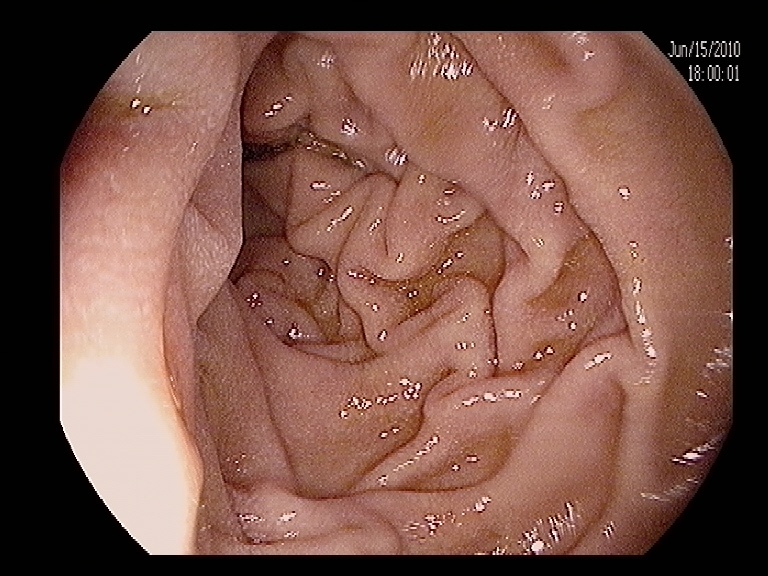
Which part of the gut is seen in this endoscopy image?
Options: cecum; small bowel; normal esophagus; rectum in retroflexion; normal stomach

small bowel